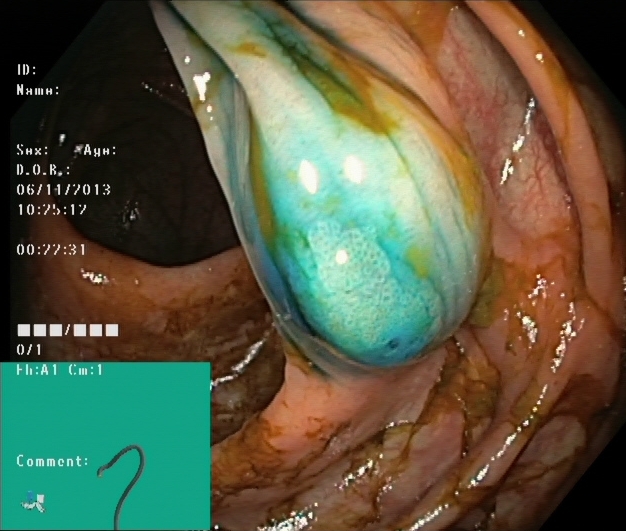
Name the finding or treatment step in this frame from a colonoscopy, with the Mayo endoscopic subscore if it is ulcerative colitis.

dyed and lifted polyp (pre-resection)